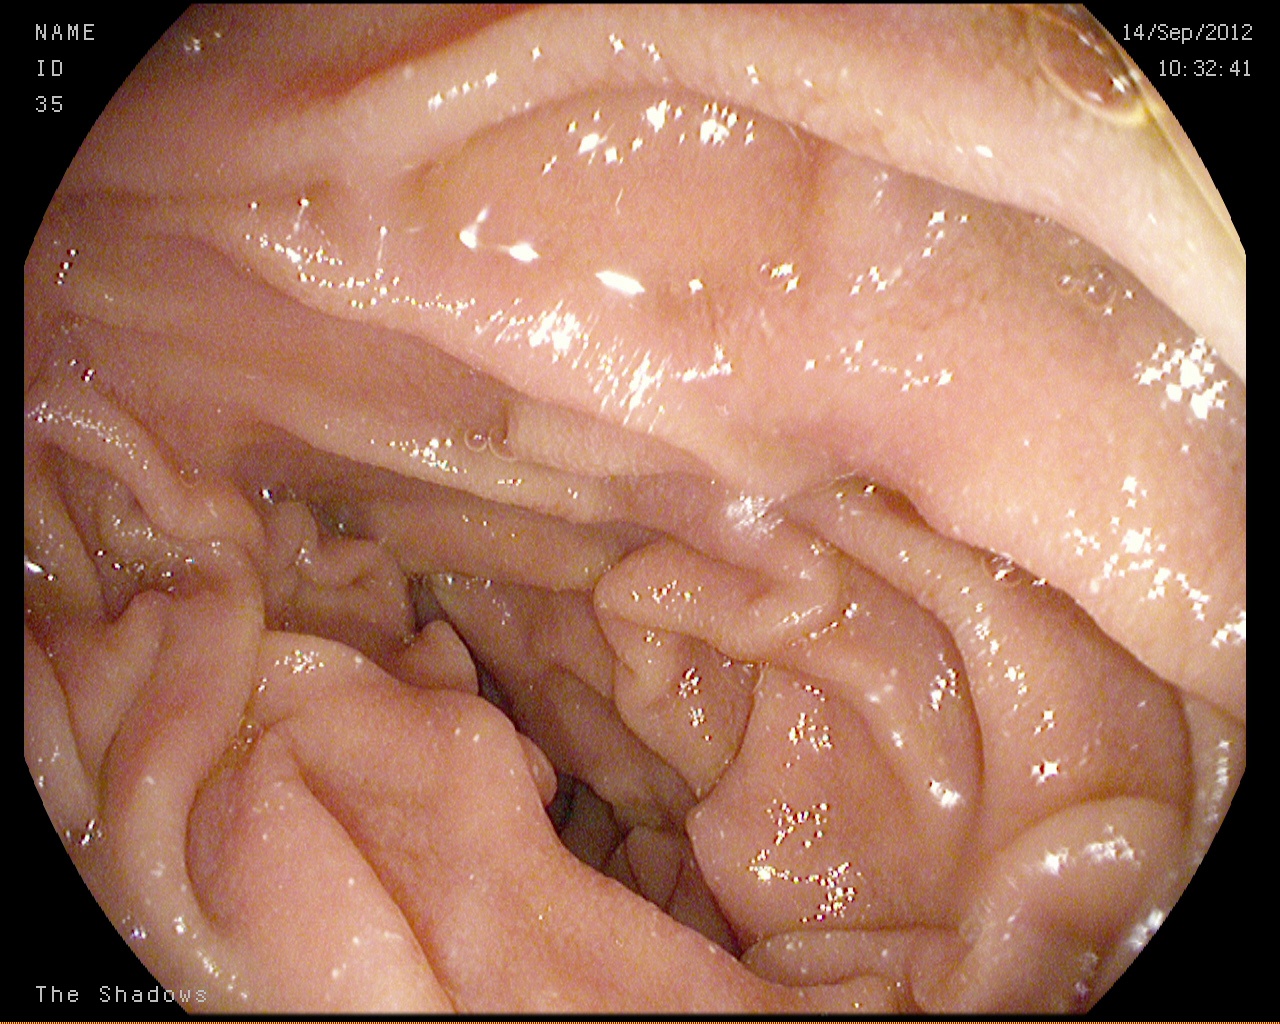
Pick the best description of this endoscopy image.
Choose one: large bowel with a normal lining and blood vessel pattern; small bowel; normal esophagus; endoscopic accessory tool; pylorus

small bowel